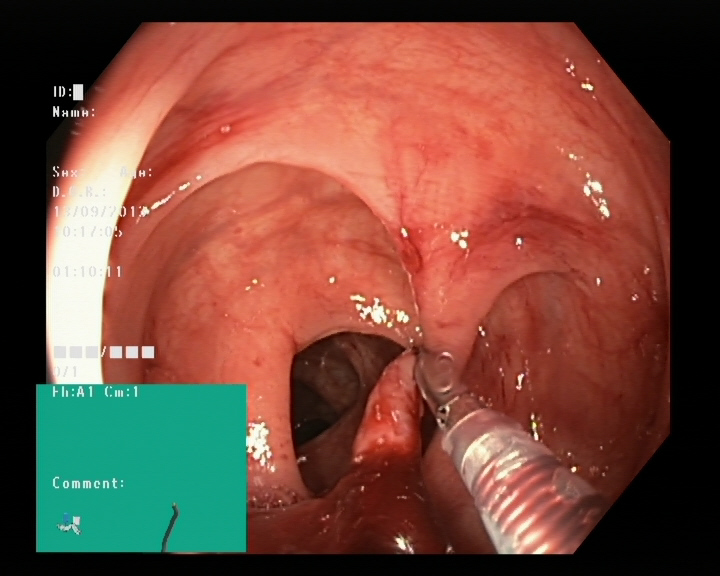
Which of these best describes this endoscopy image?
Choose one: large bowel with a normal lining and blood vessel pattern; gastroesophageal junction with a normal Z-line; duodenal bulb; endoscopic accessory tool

endoscopic accessory tool